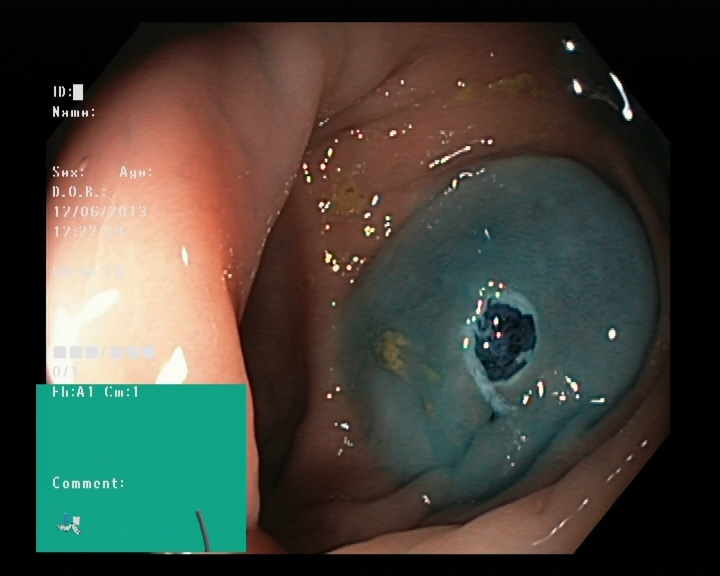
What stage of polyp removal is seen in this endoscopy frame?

dyed resection margin (post-polypectomy)